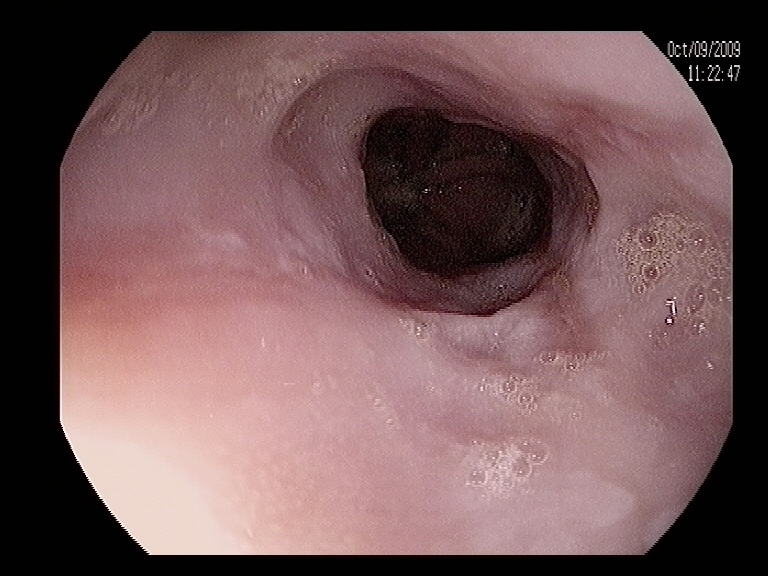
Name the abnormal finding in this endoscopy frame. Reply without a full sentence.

esophagitis